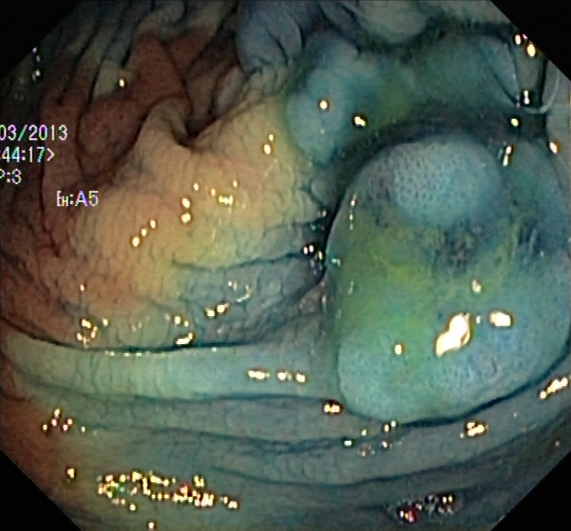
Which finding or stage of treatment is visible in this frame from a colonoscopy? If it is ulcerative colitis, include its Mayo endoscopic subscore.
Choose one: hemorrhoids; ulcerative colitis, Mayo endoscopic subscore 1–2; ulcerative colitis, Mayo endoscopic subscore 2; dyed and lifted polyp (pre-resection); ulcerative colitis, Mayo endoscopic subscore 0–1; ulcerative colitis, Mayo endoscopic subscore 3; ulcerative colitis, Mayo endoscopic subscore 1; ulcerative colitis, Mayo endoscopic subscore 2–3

dyed and lifted polyp (pre-resection)